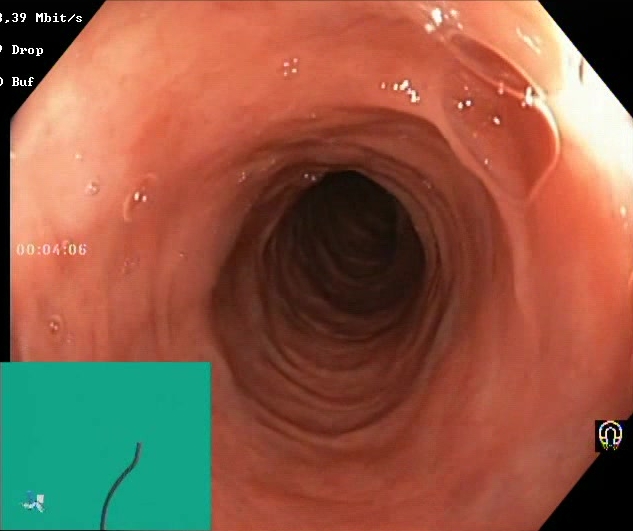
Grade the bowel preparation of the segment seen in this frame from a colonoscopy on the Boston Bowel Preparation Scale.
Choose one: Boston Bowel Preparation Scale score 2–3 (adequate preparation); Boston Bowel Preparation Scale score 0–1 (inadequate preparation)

Boston Bowel Preparation Scale score 2–3 (adequate preparation)